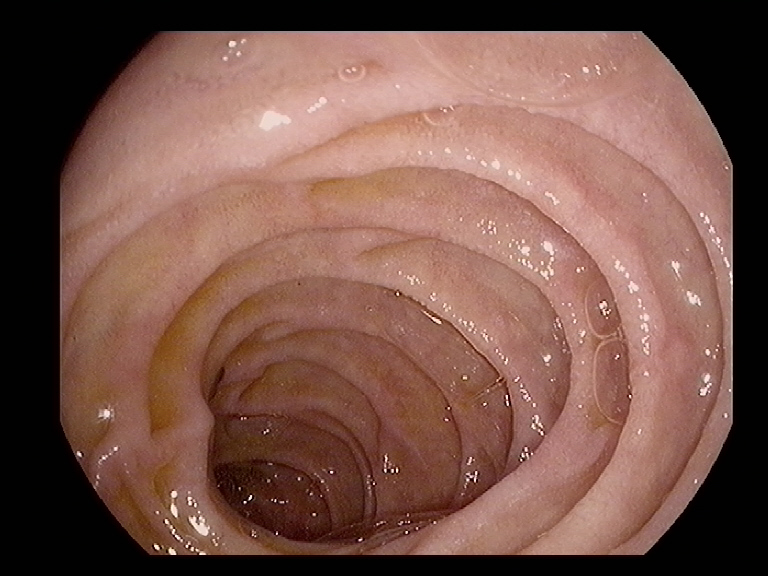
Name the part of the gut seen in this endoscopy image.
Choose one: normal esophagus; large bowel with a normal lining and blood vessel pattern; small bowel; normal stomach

small bowel